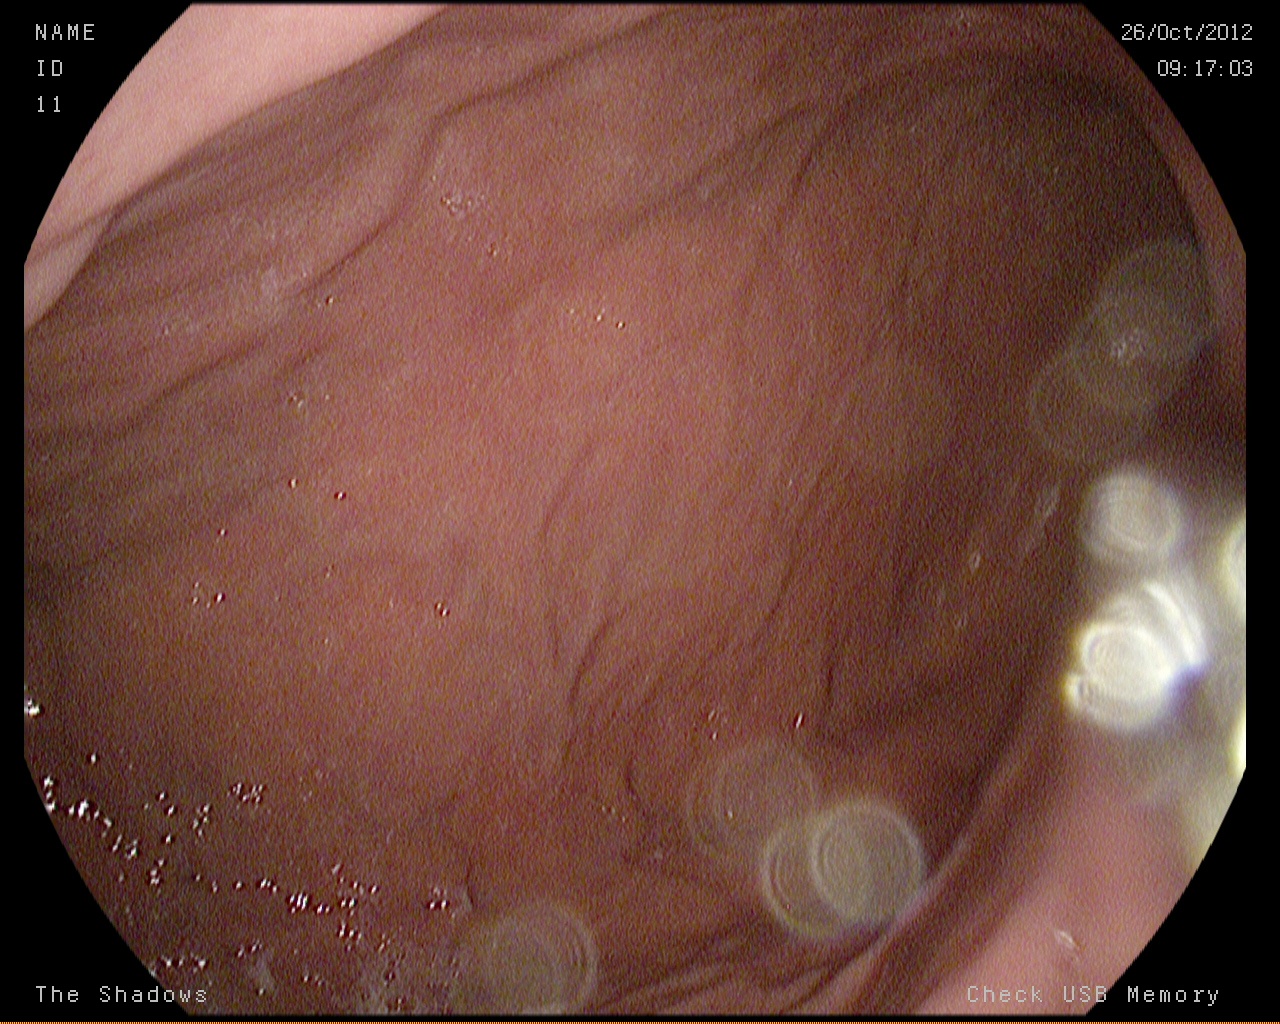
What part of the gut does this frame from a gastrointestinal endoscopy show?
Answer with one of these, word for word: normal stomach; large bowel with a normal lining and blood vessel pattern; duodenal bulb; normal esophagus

normal stomach